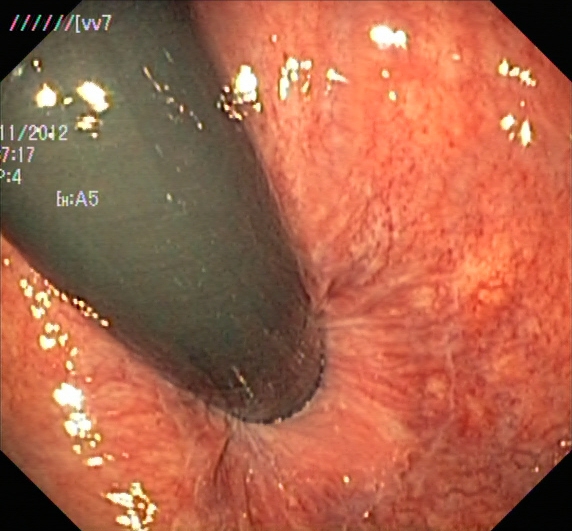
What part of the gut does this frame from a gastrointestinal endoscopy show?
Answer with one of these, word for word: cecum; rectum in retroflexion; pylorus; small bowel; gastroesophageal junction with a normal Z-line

rectum in retroflexion